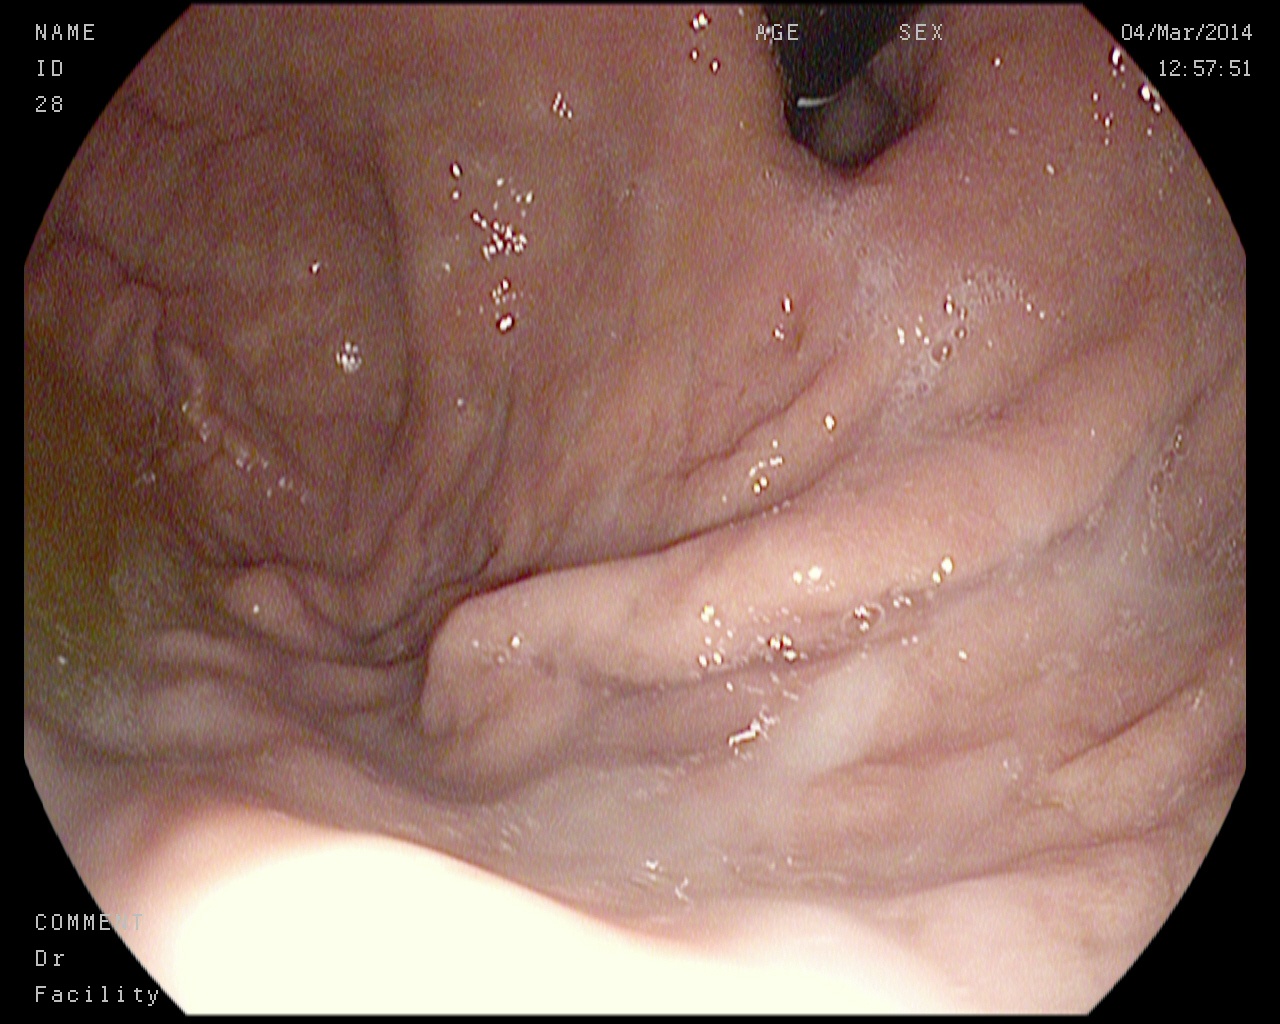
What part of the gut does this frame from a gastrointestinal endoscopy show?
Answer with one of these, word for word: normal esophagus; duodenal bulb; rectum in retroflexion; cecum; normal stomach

normal stomach